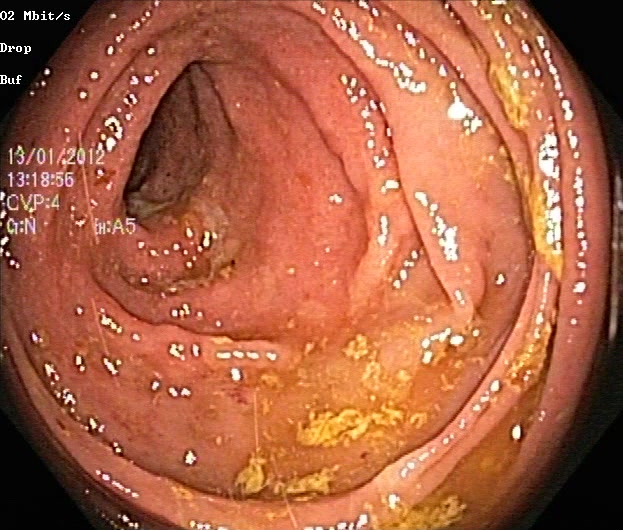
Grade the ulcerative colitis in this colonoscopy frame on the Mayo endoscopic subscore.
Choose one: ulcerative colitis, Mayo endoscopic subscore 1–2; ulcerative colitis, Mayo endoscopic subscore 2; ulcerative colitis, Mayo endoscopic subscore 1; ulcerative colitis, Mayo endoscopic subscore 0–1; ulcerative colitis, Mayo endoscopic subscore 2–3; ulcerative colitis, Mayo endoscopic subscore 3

ulcerative colitis, Mayo endoscopic subscore 2